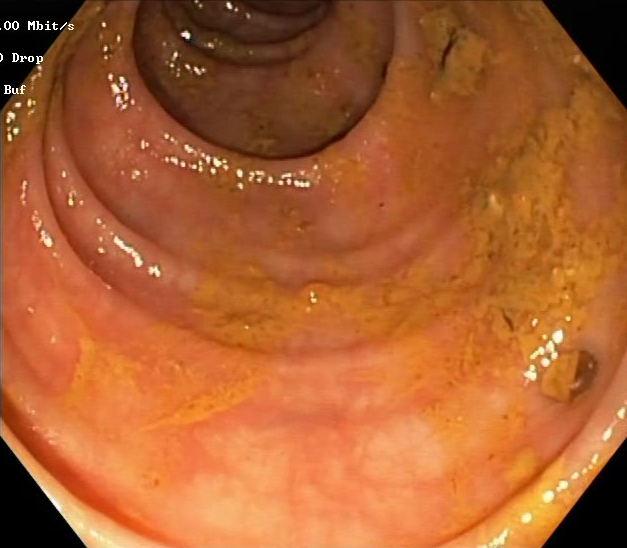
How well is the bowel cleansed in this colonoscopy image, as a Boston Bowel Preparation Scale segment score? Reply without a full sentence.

Boston Bowel Preparation Scale score 0–1 (inadequate preparation)